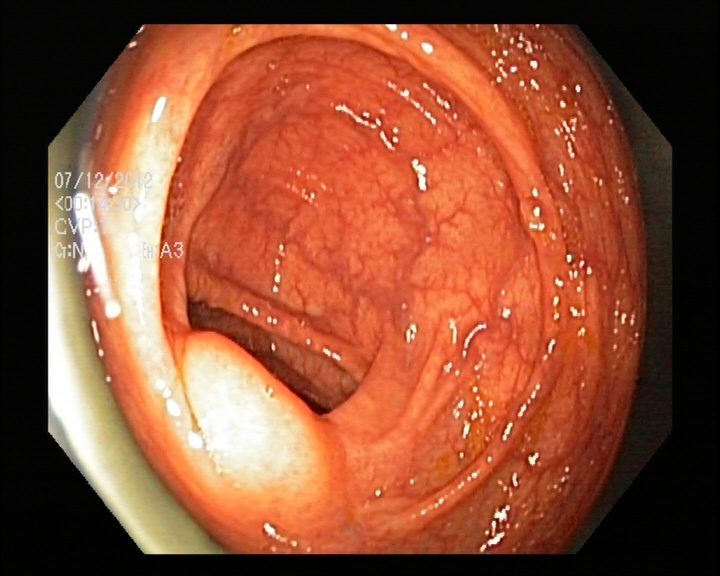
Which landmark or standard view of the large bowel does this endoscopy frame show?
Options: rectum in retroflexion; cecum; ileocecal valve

ileocecal valve